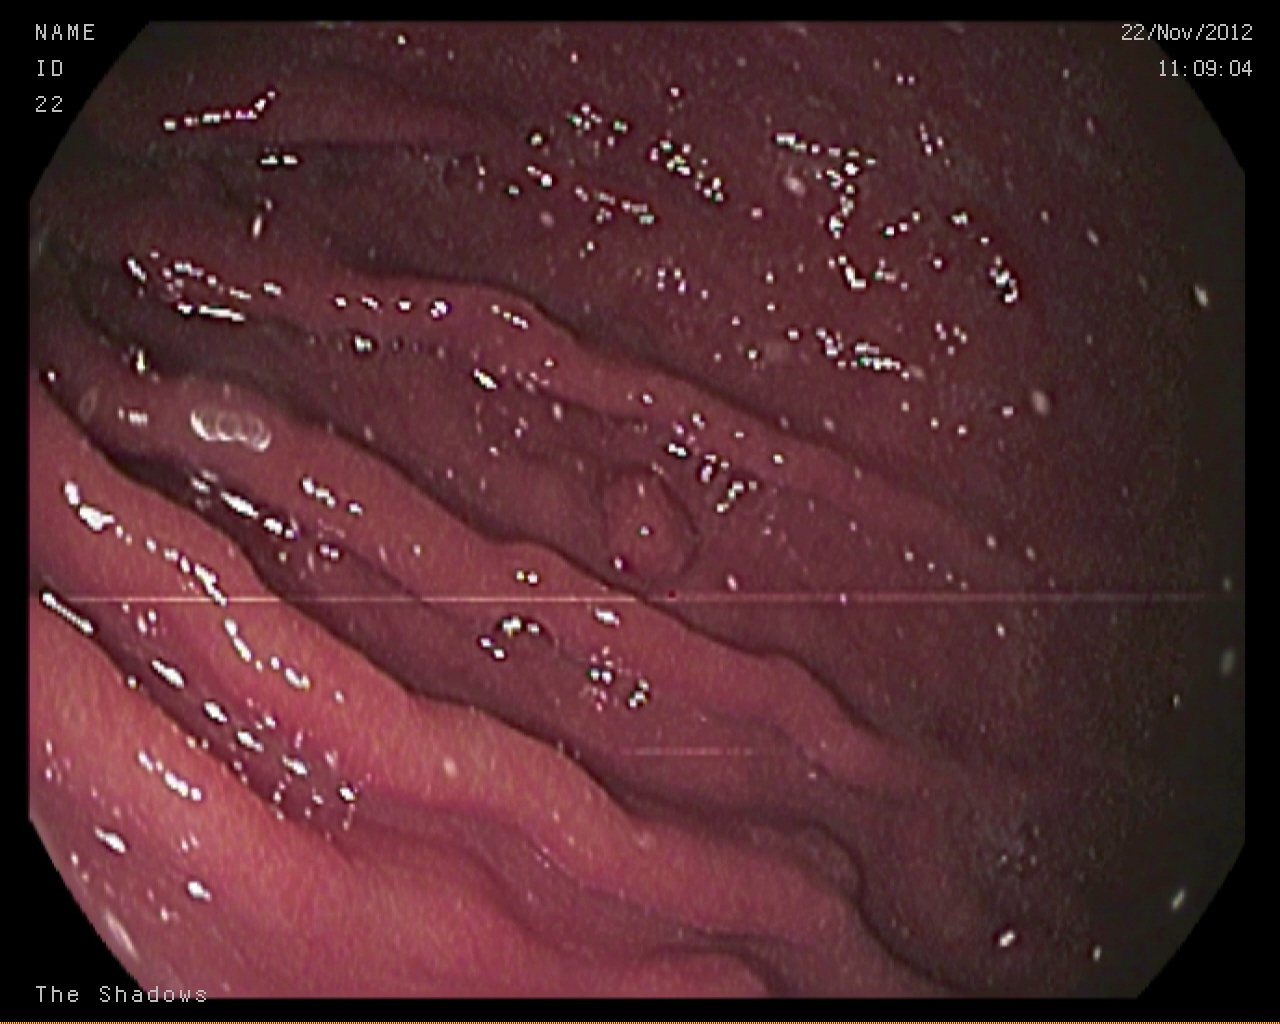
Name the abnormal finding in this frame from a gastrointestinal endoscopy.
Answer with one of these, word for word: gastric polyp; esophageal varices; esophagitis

gastric polyp